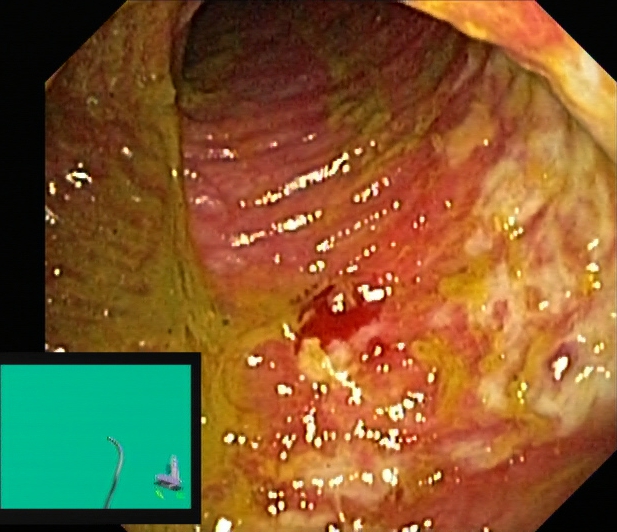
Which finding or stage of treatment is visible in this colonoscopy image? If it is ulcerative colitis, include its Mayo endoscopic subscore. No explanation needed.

ulcerative colitis, Mayo endoscopic subscore 3